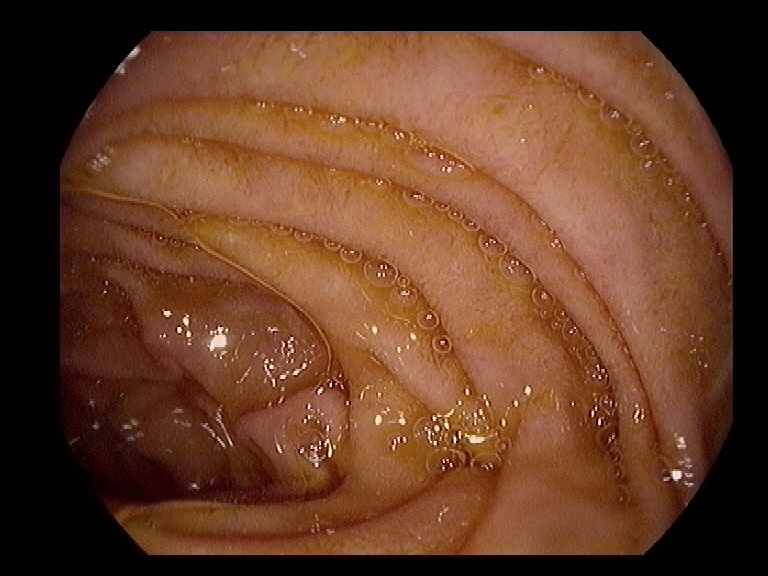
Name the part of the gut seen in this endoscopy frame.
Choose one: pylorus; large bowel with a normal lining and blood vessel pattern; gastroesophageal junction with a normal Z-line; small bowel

small bowel